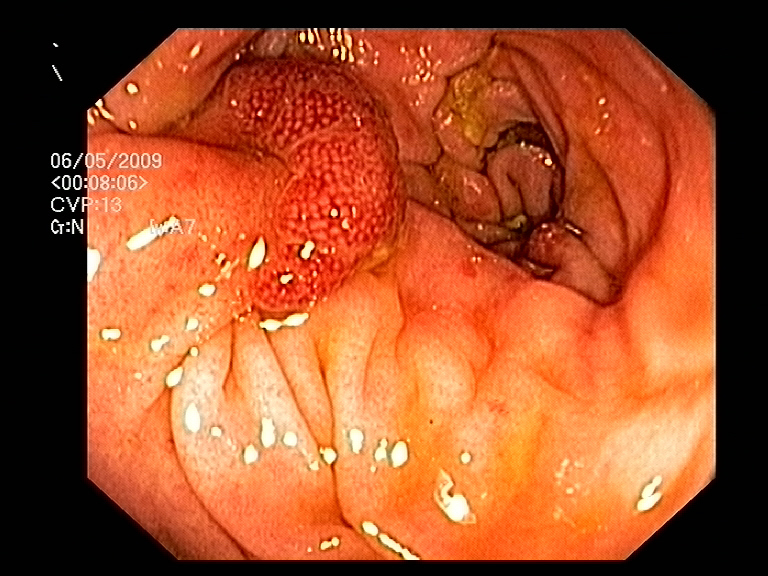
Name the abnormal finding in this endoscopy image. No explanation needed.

colon polyp